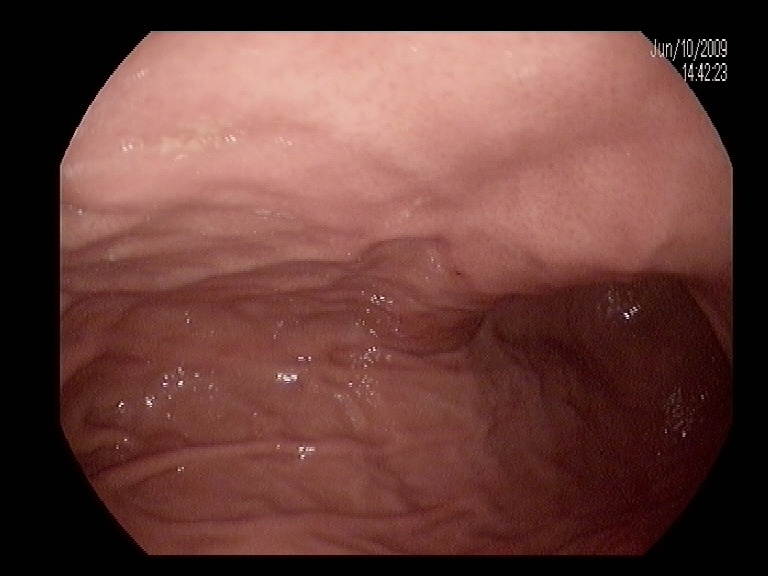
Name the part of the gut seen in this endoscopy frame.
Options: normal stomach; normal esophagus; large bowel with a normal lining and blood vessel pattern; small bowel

normal stomach